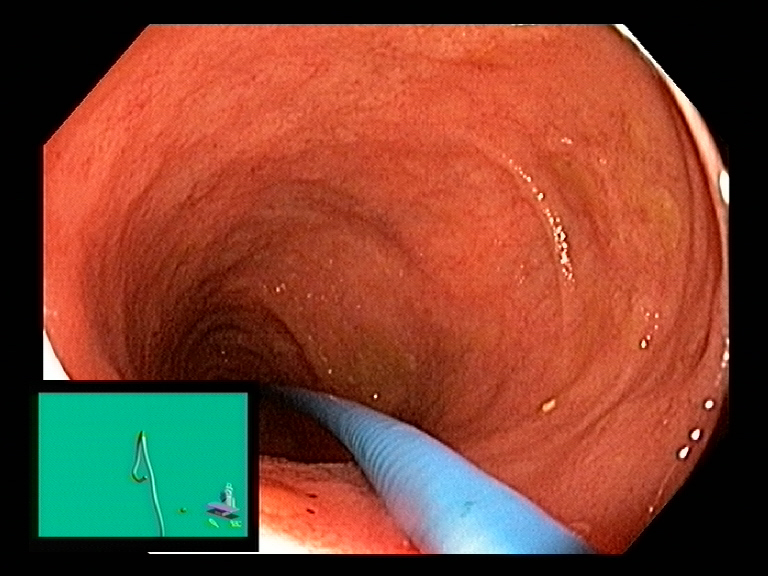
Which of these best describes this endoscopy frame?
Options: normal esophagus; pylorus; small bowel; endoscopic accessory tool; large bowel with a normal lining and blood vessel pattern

endoscopic accessory tool